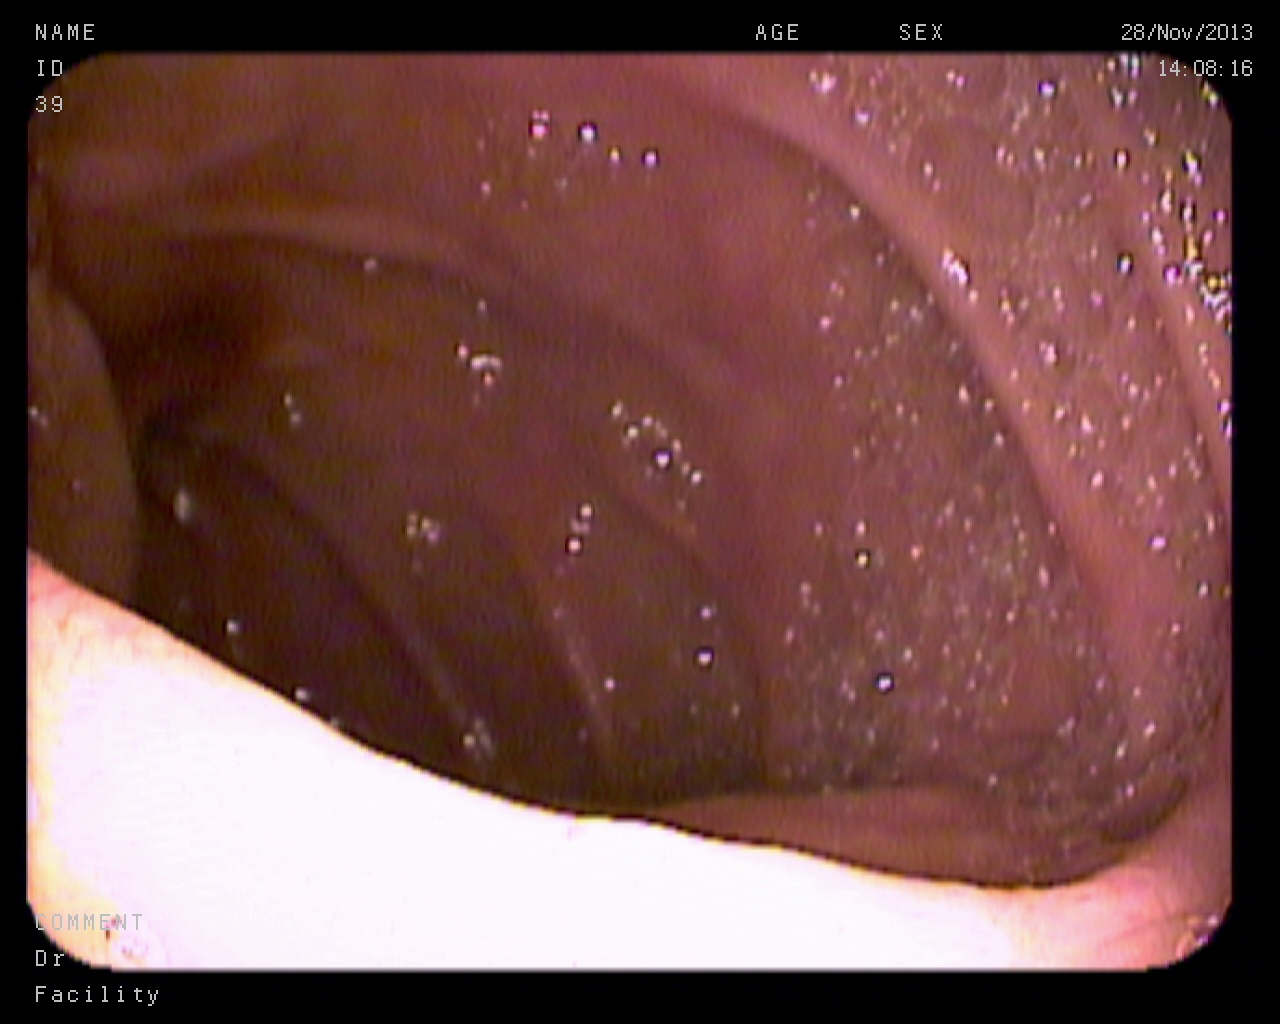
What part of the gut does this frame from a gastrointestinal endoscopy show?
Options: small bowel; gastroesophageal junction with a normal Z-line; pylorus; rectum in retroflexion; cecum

small bowel